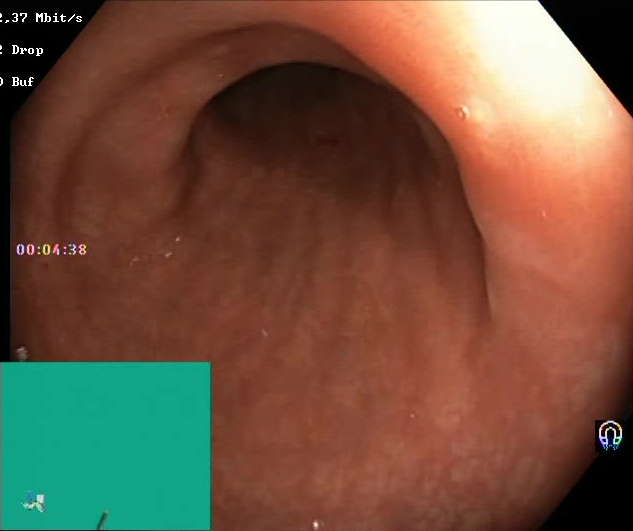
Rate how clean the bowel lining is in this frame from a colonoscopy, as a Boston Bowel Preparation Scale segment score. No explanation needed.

Boston Bowel Preparation Scale score 2–3 (adequate preparation)